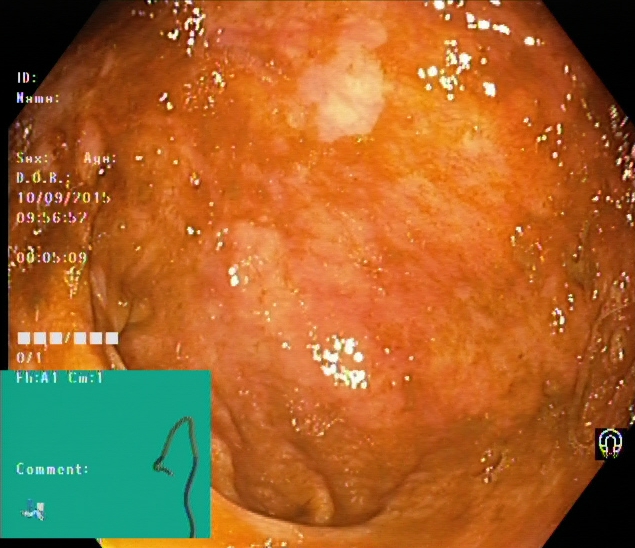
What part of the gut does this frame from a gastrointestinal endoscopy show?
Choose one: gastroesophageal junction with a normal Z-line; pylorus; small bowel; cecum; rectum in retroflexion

cecum